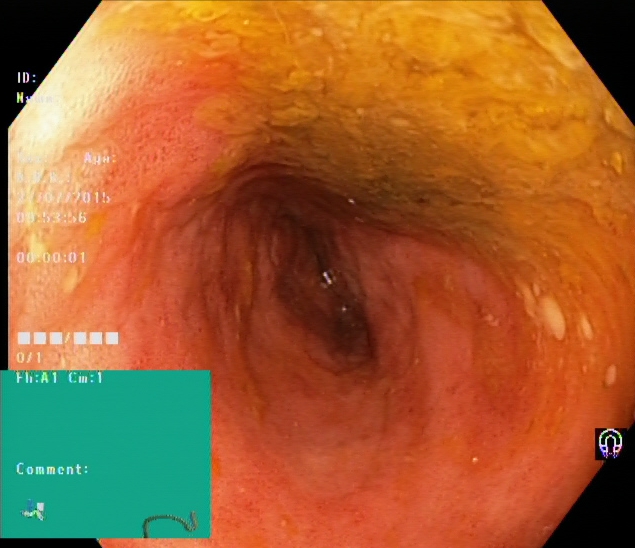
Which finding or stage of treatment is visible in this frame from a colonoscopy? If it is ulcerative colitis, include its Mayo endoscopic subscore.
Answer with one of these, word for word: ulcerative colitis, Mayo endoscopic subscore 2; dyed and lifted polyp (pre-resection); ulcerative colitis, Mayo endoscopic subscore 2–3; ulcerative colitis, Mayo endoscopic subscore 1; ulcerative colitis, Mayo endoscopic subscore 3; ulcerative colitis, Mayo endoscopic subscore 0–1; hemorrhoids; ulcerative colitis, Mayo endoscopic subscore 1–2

ulcerative colitis, Mayo endoscopic subscore 2